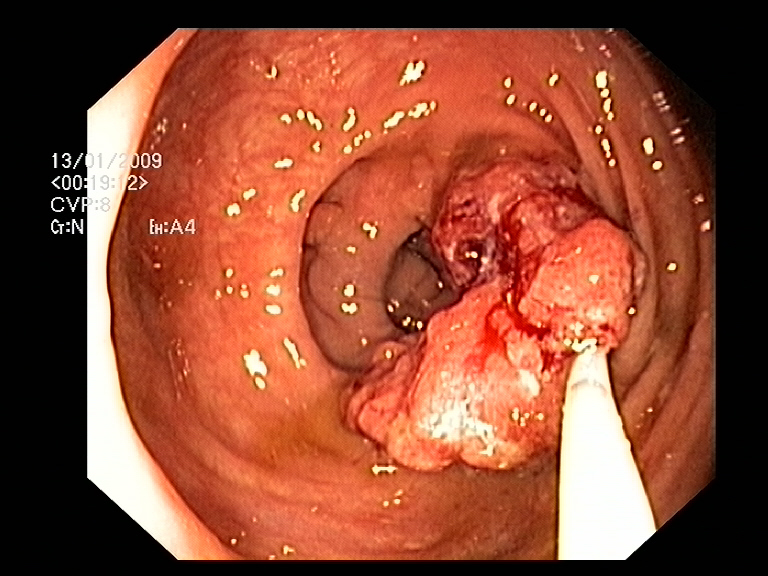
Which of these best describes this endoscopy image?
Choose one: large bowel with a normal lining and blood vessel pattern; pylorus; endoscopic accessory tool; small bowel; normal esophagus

endoscopic accessory tool